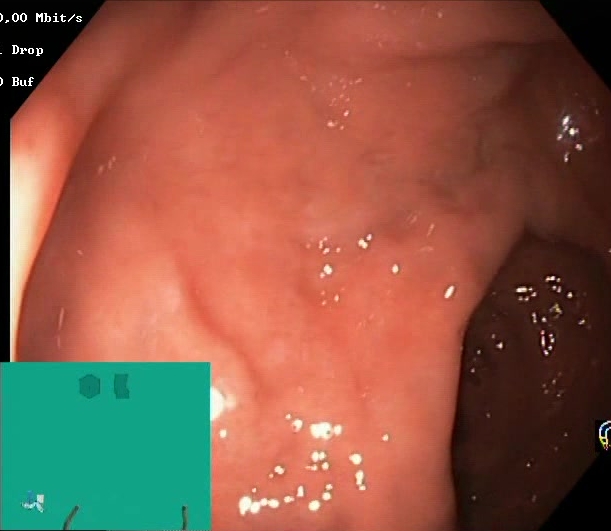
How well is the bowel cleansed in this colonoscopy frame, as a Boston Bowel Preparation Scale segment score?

Boston Bowel Preparation Scale score 2–3 (adequate preparation)